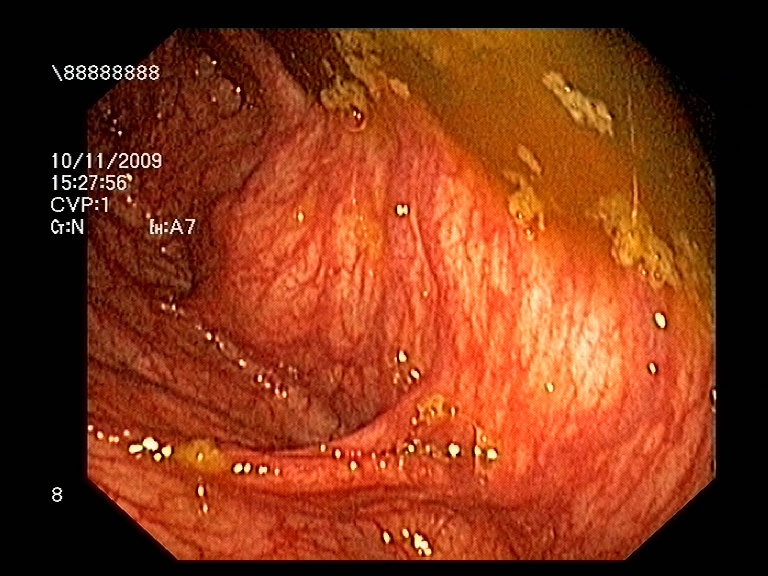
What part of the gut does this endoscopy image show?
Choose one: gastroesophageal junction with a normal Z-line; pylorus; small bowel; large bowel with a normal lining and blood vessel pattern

large bowel with a normal lining and blood vessel pattern